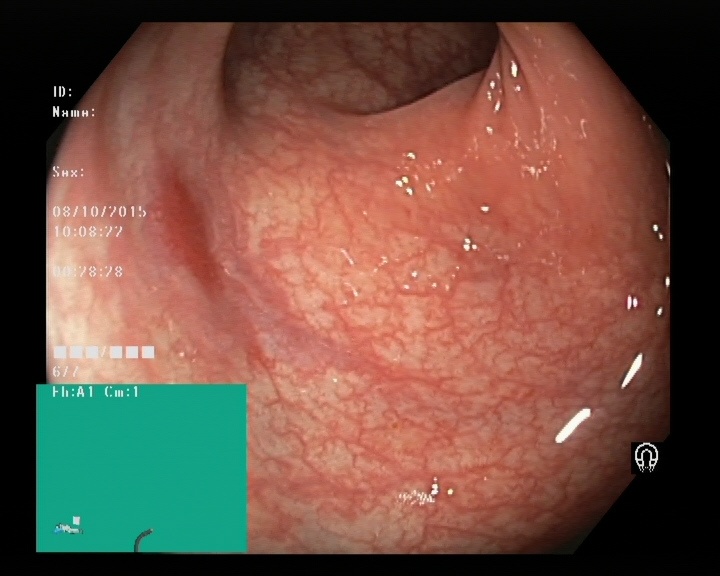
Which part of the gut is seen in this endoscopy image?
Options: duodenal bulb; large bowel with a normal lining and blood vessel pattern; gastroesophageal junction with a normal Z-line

large bowel with a normal lining and blood vessel pattern